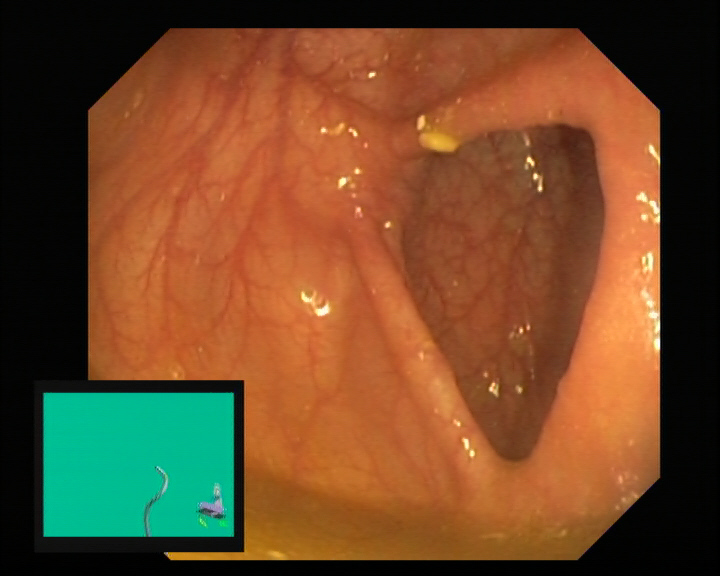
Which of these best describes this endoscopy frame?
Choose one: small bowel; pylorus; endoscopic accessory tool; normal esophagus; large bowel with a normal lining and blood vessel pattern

large bowel with a normal lining and blood vessel pattern